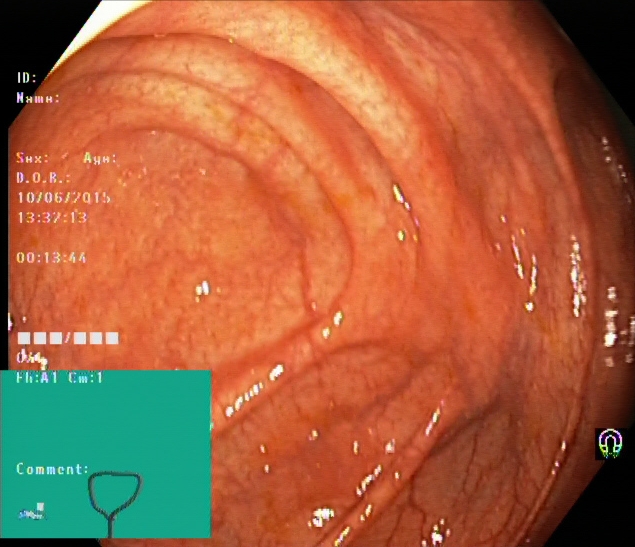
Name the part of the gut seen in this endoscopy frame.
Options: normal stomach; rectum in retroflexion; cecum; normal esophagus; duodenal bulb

cecum